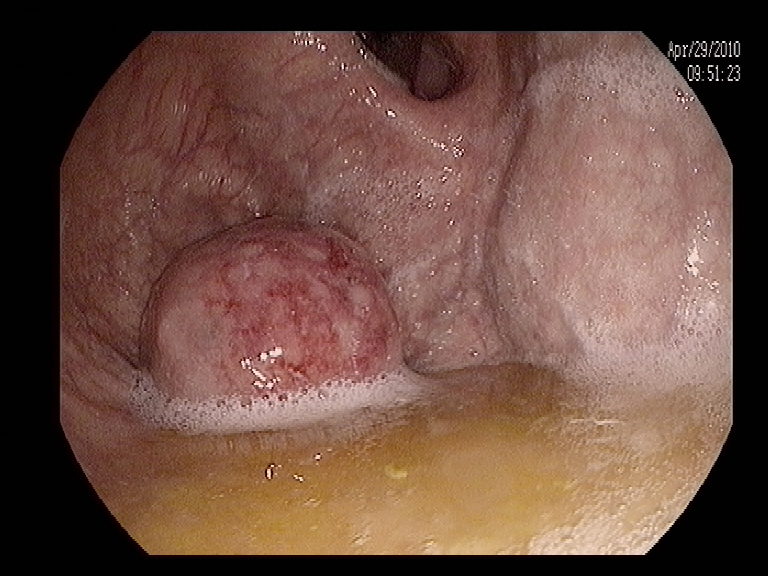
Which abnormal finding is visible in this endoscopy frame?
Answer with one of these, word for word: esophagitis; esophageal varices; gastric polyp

gastric polyp